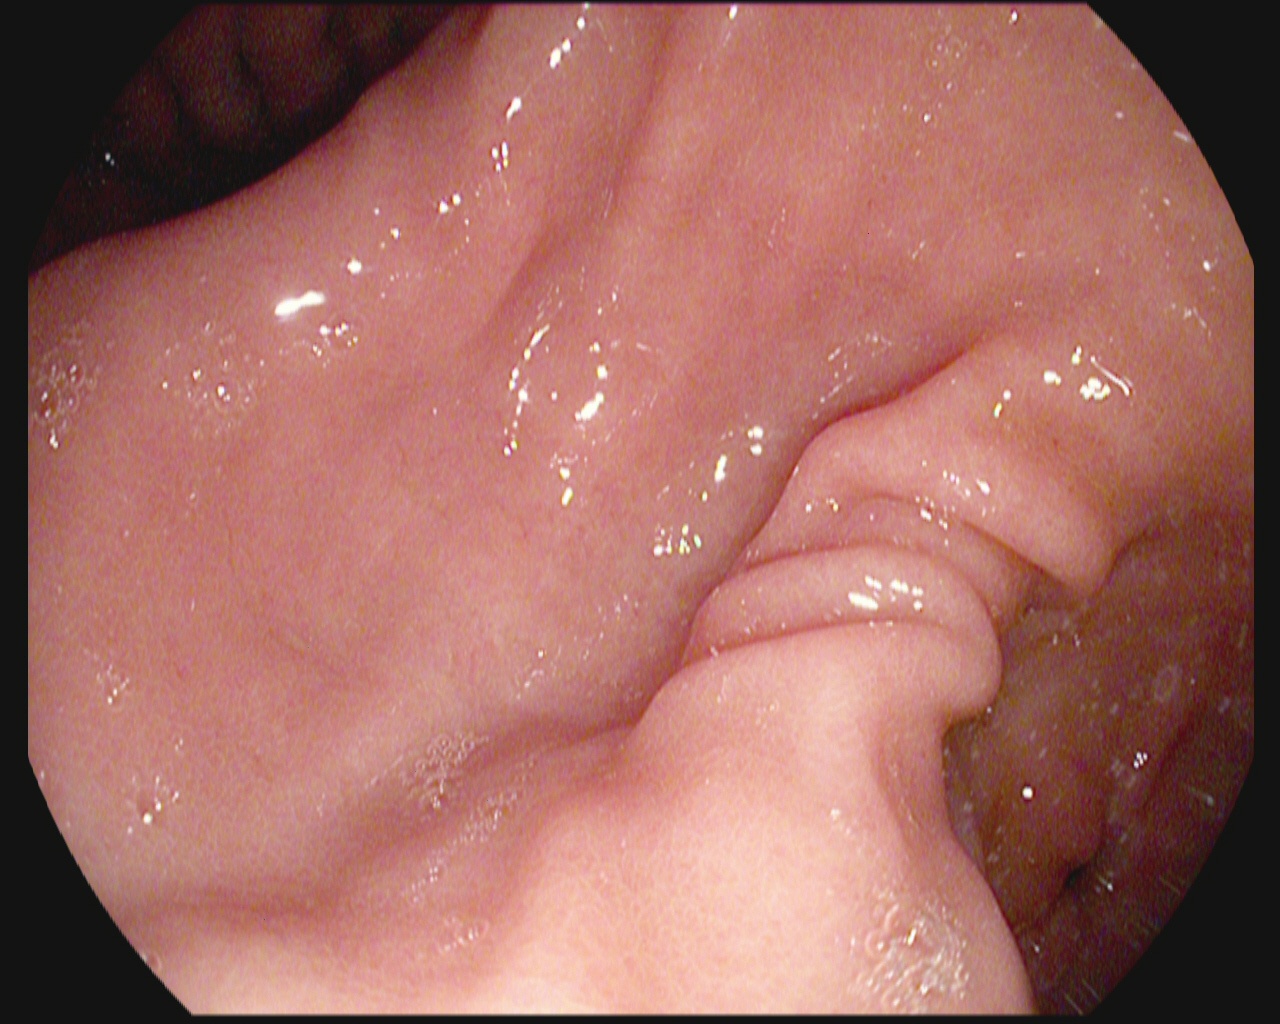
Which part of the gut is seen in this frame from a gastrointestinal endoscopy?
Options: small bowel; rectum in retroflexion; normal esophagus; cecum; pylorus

pylorus